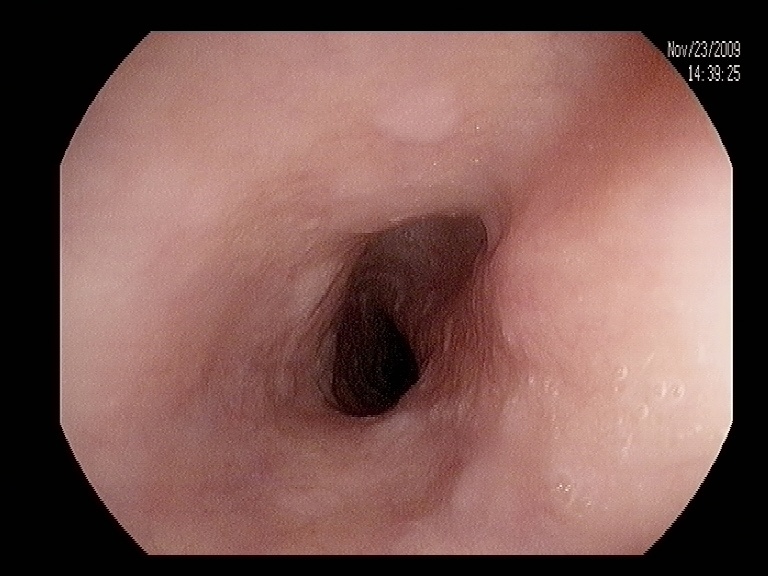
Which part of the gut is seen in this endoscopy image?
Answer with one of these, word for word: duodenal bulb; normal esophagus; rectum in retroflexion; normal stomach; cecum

normal esophagus